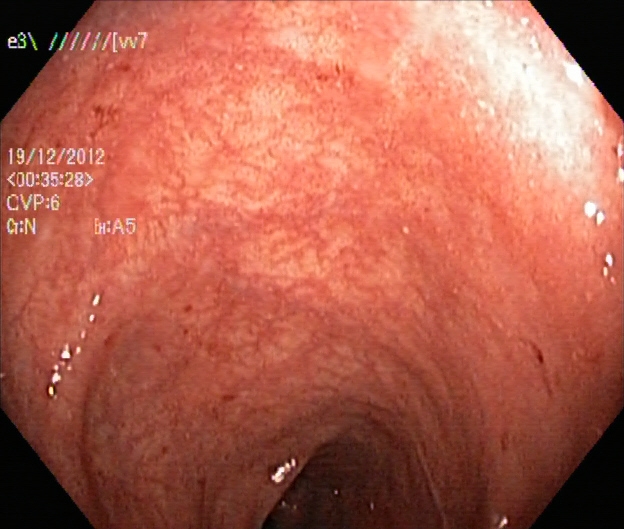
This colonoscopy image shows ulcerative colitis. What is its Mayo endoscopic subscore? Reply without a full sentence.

ulcerative colitis, Mayo endoscopic subscore 1